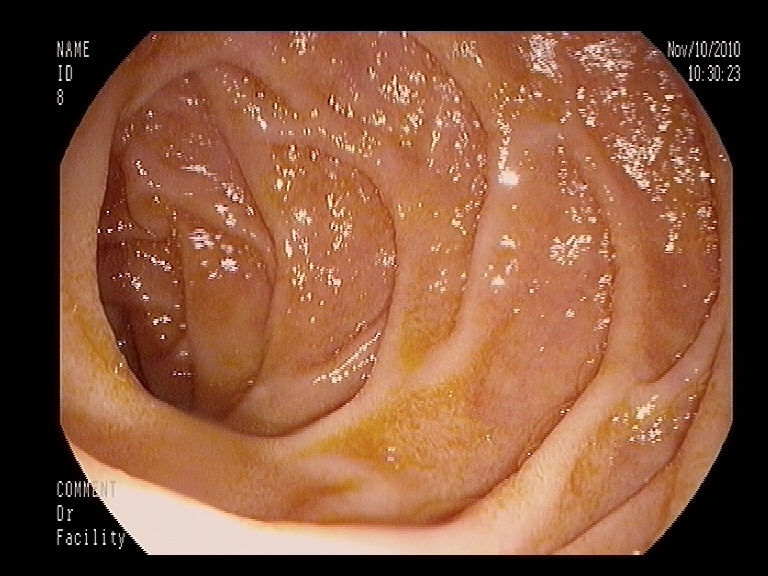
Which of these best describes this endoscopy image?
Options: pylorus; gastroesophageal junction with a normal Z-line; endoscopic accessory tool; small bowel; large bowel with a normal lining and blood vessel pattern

small bowel